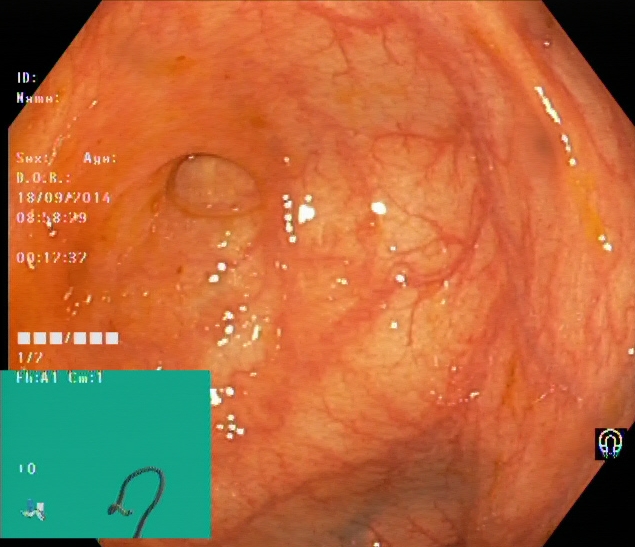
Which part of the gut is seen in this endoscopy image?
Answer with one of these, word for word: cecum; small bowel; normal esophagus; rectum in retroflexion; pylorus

cecum